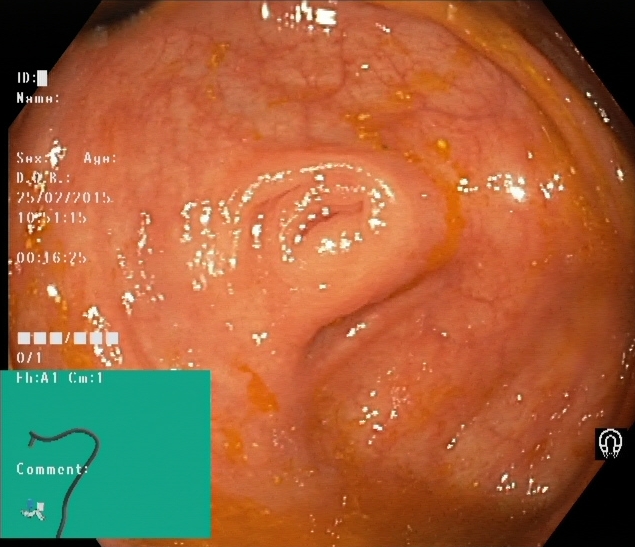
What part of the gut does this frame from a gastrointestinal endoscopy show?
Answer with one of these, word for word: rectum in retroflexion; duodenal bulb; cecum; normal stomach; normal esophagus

cecum